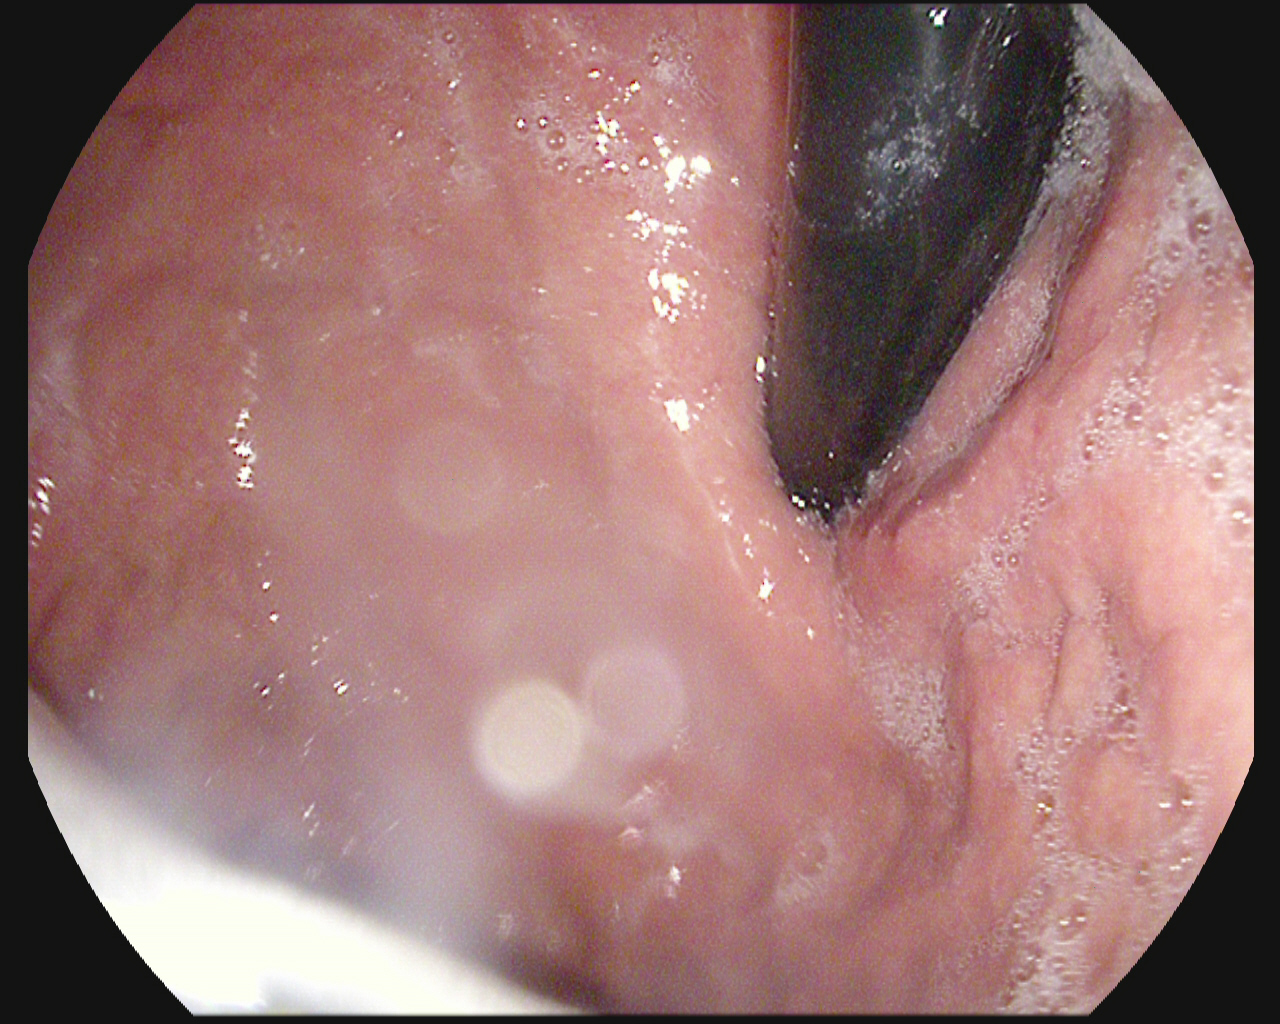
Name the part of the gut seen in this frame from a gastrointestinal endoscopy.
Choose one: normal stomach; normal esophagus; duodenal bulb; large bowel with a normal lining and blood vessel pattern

normal stomach